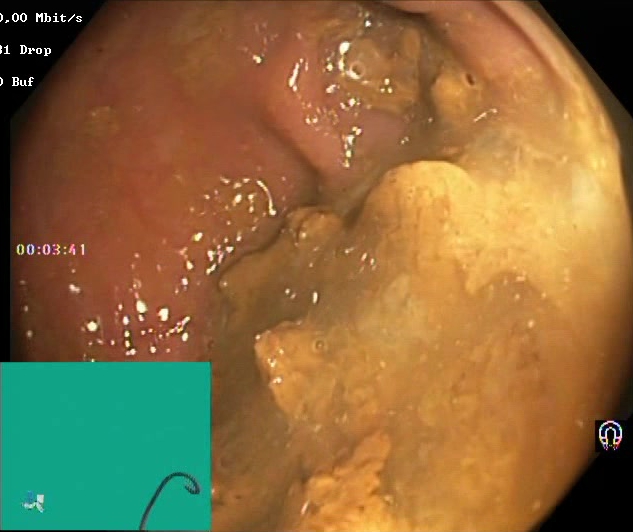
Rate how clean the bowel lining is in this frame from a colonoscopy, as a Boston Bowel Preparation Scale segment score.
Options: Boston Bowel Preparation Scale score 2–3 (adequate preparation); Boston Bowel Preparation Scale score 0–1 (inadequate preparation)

Boston Bowel Preparation Scale score 0–1 (inadequate preparation)